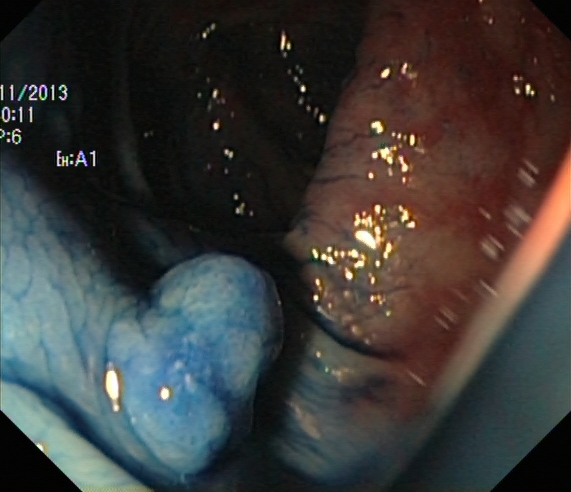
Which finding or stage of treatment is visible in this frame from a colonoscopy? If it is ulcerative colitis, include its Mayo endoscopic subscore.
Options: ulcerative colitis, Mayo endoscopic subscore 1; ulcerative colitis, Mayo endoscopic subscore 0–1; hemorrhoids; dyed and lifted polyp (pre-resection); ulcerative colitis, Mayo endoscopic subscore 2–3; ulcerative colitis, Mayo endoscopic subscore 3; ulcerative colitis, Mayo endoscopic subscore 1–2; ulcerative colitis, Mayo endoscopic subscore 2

dyed and lifted polyp (pre-resection)